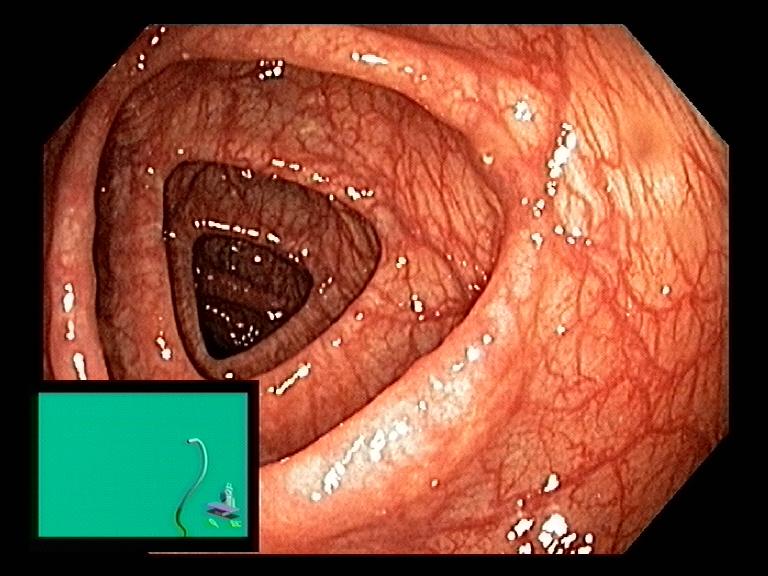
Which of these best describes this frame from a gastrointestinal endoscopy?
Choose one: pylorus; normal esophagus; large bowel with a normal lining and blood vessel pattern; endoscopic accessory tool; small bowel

large bowel with a normal lining and blood vessel pattern